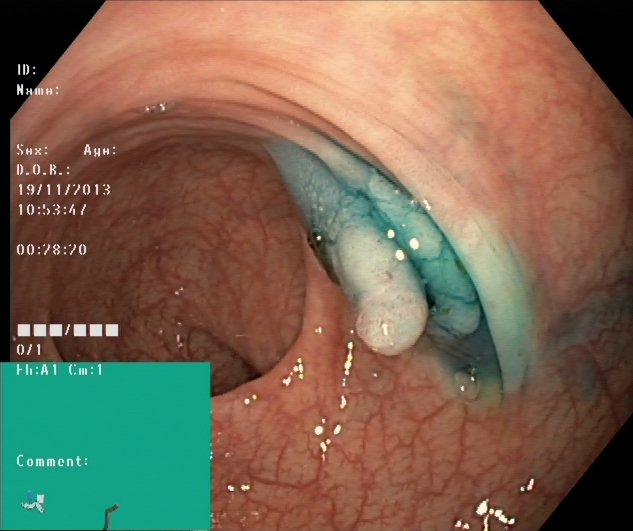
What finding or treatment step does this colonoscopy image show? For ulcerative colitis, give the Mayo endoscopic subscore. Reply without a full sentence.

dyed and lifted polyp (pre-resection)